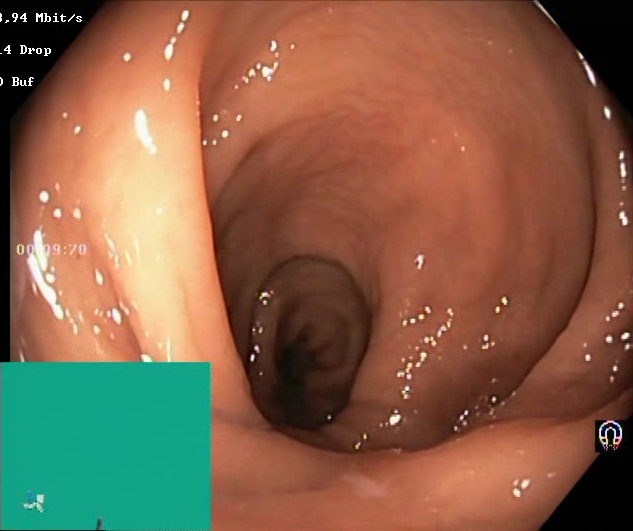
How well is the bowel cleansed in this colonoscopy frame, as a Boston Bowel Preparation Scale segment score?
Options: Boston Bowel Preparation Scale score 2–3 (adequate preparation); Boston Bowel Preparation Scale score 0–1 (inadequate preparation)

Boston Bowel Preparation Scale score 2–3 (adequate preparation)